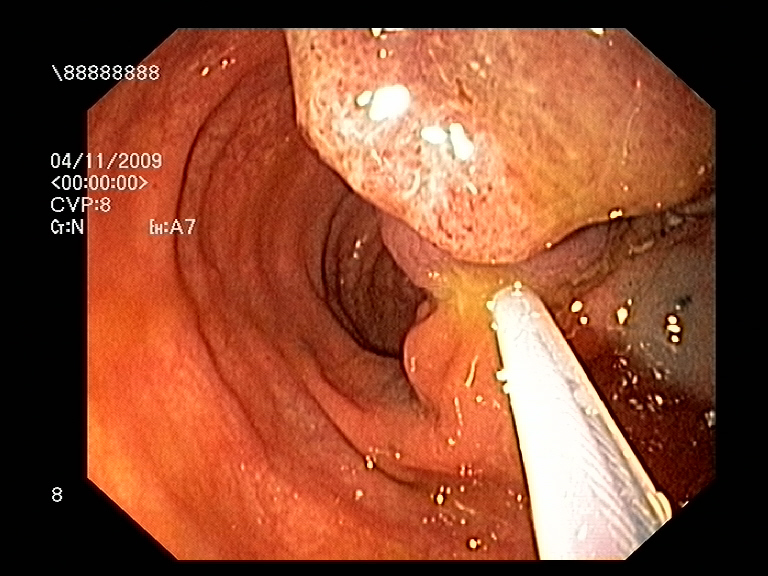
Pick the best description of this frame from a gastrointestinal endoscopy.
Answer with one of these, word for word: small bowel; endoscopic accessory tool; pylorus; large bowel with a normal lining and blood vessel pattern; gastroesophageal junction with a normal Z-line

endoscopic accessory tool